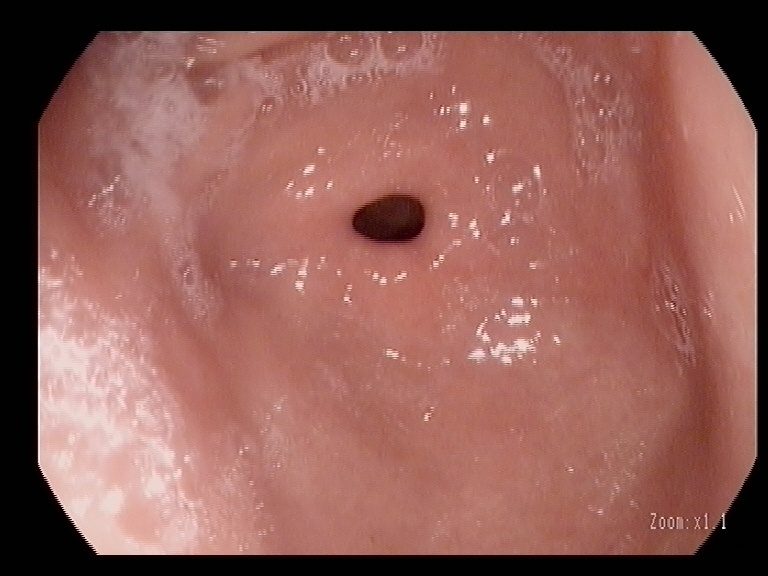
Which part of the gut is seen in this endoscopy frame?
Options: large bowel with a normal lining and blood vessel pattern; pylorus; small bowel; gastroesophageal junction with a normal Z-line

pylorus